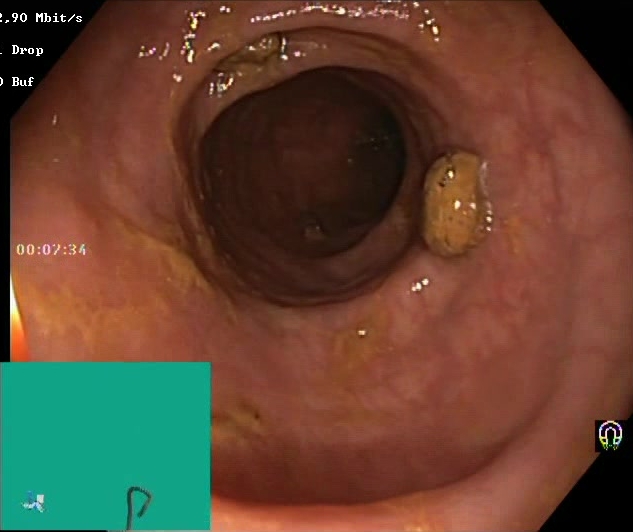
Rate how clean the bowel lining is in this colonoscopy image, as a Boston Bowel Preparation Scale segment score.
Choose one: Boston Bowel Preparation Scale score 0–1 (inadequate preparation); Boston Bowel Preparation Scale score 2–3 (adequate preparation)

Boston Bowel Preparation Scale score 2–3 (adequate preparation)